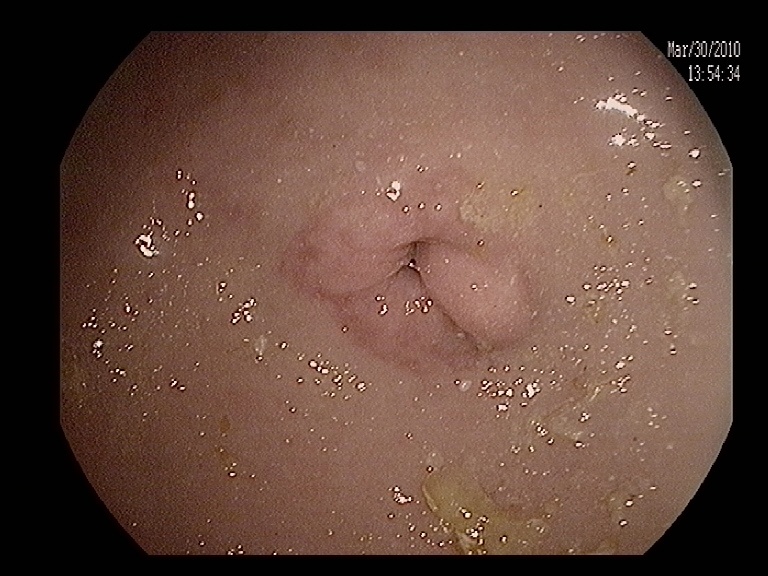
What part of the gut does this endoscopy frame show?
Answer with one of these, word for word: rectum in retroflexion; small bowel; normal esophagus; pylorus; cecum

pylorus